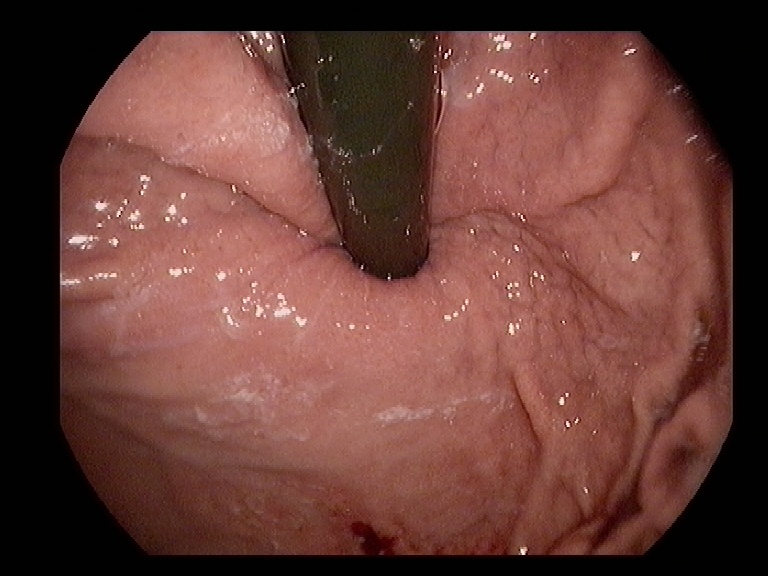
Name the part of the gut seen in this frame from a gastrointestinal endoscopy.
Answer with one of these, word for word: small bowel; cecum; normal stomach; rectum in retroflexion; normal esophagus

normal stomach